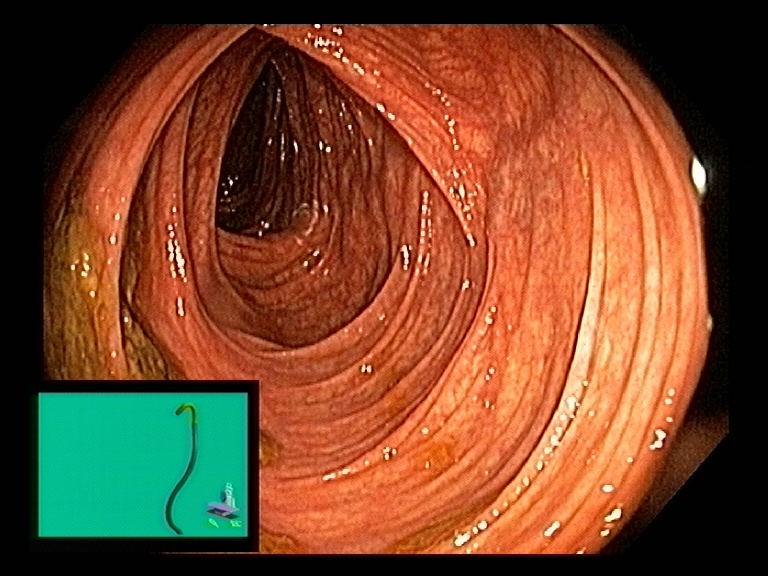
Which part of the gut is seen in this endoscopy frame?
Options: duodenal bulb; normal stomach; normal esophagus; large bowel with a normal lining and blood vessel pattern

large bowel with a normal lining and blood vessel pattern